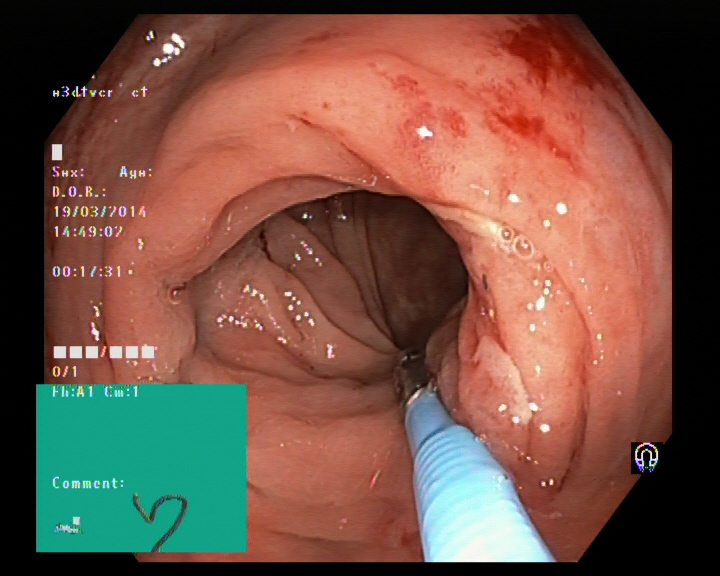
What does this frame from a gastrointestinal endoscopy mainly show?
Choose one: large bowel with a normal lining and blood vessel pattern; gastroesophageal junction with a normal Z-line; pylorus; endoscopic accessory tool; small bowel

endoscopic accessory tool